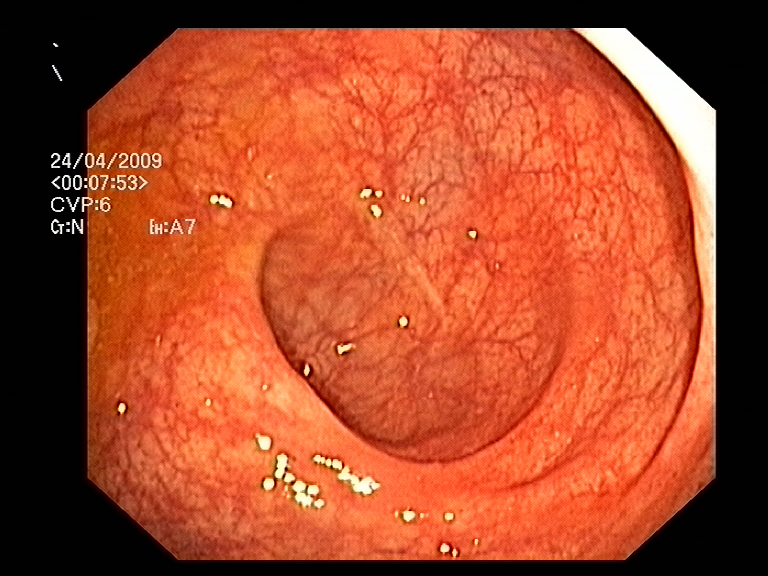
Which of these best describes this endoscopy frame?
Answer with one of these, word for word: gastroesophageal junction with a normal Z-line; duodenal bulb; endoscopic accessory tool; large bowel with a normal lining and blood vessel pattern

large bowel with a normal lining and blood vessel pattern